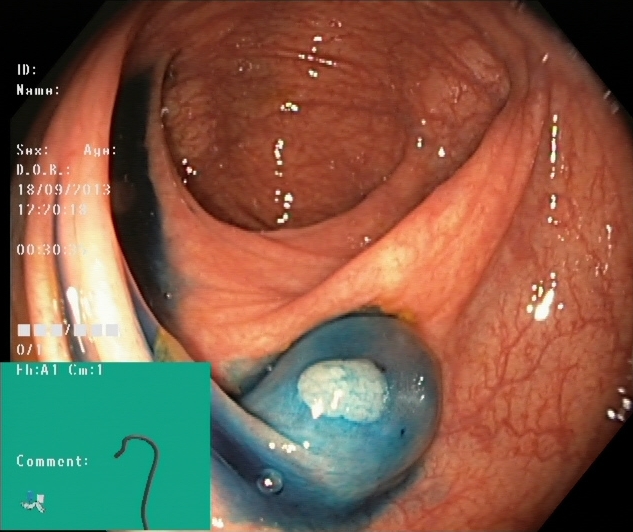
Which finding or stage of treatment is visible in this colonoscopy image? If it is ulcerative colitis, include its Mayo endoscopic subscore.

dyed and lifted polyp (pre-resection)